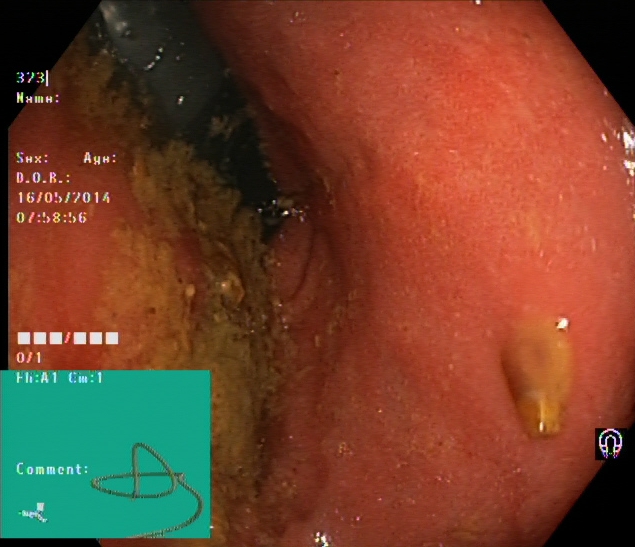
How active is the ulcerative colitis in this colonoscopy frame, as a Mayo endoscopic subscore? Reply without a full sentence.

ulcerative colitis, Mayo endoscopic subscore 2